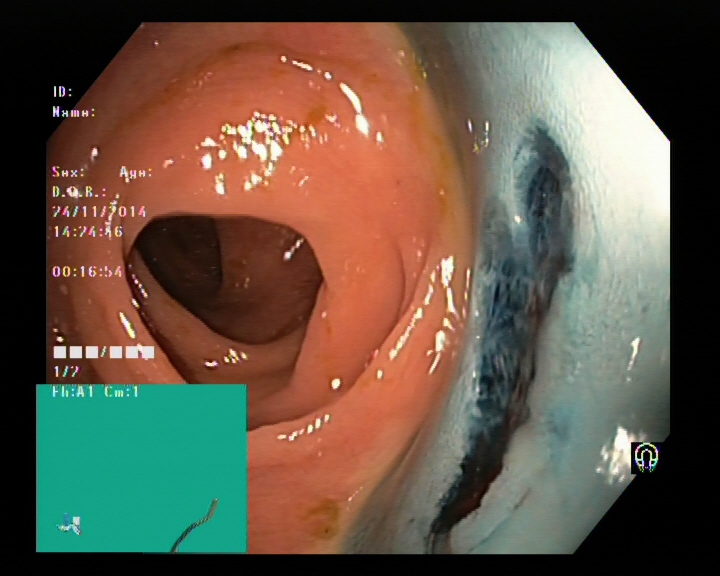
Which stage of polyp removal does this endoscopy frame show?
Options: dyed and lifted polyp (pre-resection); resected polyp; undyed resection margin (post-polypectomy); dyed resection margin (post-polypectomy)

dyed resection margin (post-polypectomy)